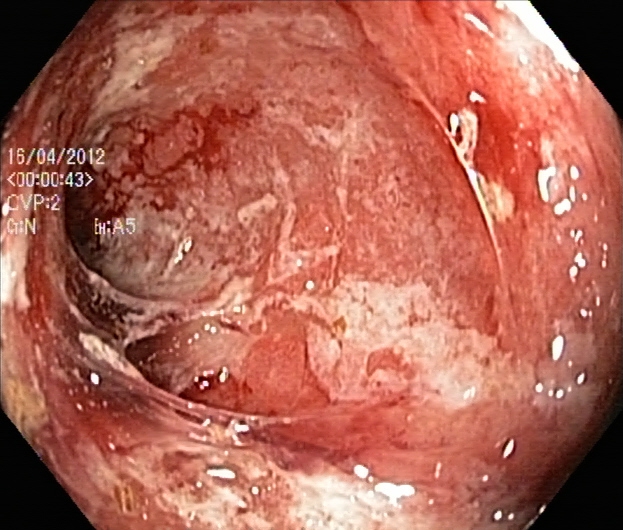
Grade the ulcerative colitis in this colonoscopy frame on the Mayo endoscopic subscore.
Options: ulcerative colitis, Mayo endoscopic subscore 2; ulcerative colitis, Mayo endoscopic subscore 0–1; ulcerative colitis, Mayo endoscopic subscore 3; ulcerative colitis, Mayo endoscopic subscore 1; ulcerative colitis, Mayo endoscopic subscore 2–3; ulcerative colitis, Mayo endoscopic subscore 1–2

ulcerative colitis, Mayo endoscopic subscore 3